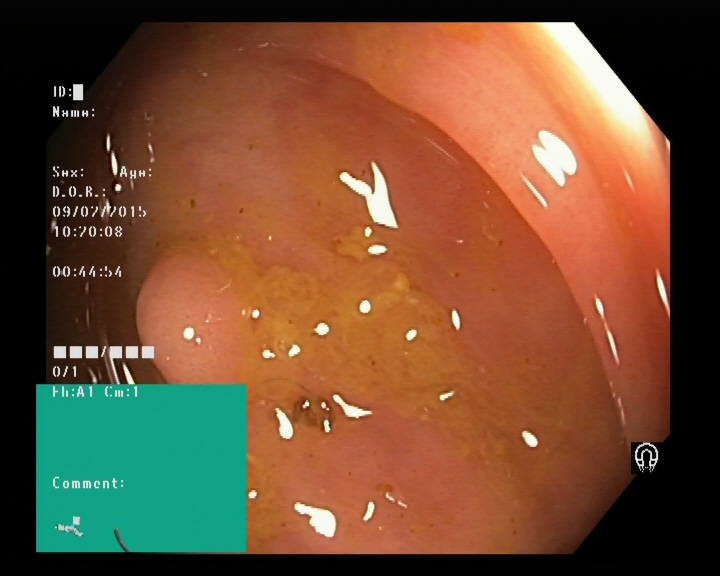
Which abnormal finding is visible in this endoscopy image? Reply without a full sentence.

colon polyp